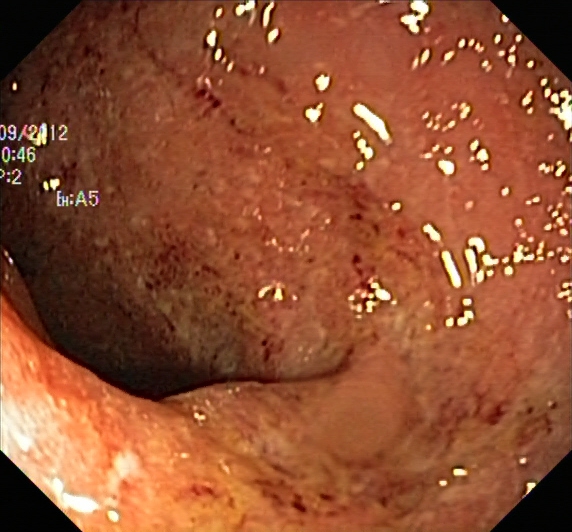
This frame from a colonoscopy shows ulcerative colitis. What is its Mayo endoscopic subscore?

ulcerative colitis, Mayo endoscopic subscore 2